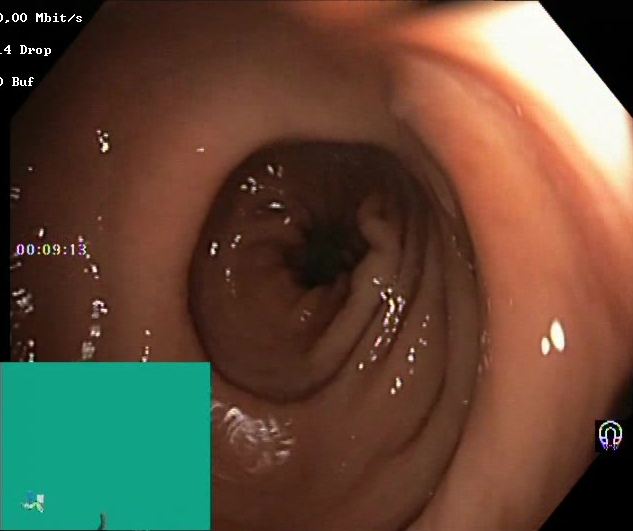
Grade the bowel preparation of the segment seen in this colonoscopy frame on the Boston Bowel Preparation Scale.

Boston Bowel Preparation Scale score 2–3 (adequate preparation)